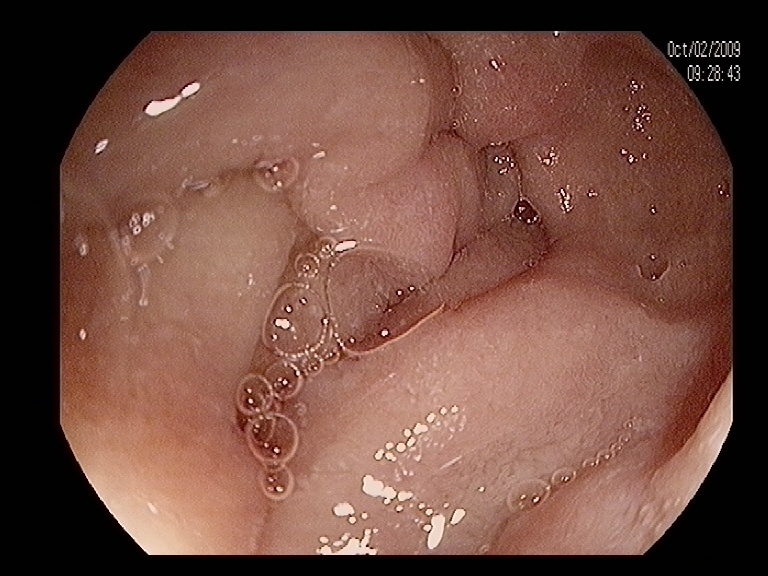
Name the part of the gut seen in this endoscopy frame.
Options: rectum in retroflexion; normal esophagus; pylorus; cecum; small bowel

small bowel